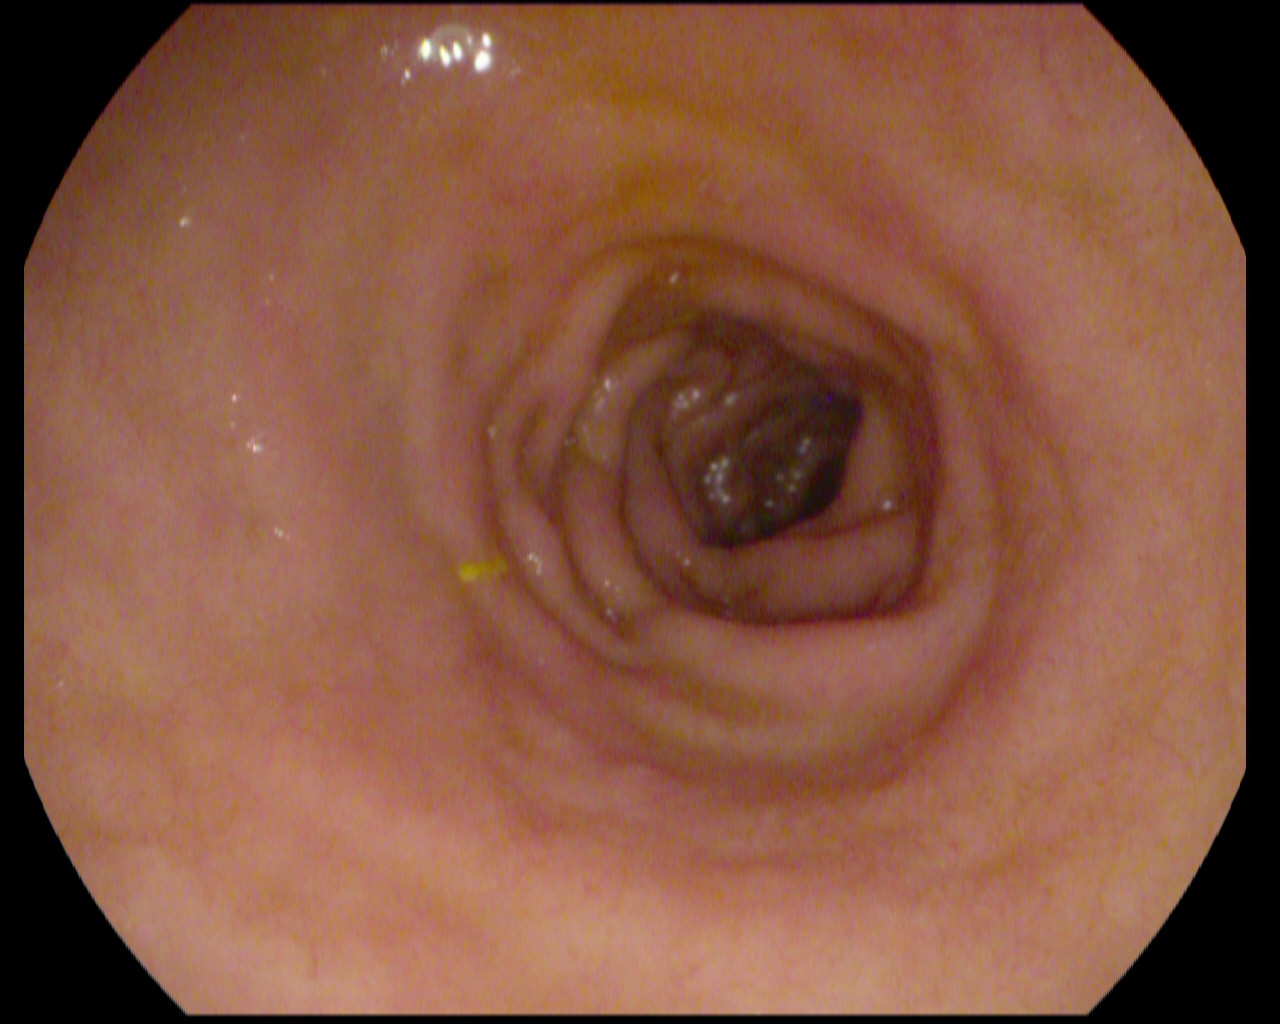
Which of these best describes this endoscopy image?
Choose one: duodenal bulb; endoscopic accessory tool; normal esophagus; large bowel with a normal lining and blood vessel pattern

duodenal bulb